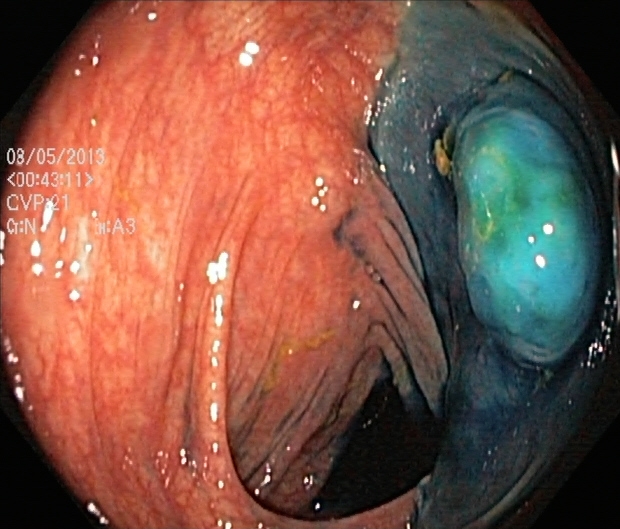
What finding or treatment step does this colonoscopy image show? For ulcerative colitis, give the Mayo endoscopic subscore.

dyed and lifted polyp (pre-resection)